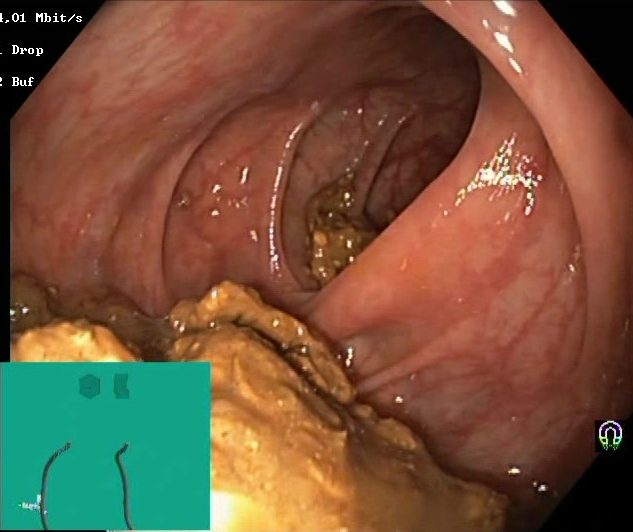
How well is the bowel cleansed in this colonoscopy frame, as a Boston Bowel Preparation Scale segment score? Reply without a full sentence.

Boston Bowel Preparation Scale score 0–1 (inadequate preparation)